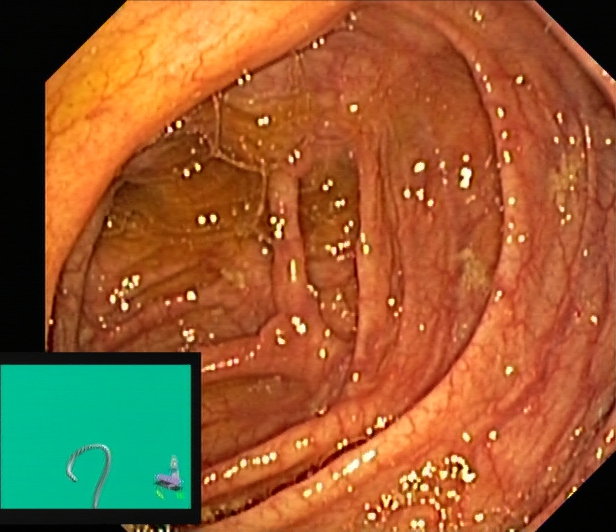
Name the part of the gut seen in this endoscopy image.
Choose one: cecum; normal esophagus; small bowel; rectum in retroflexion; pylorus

cecum